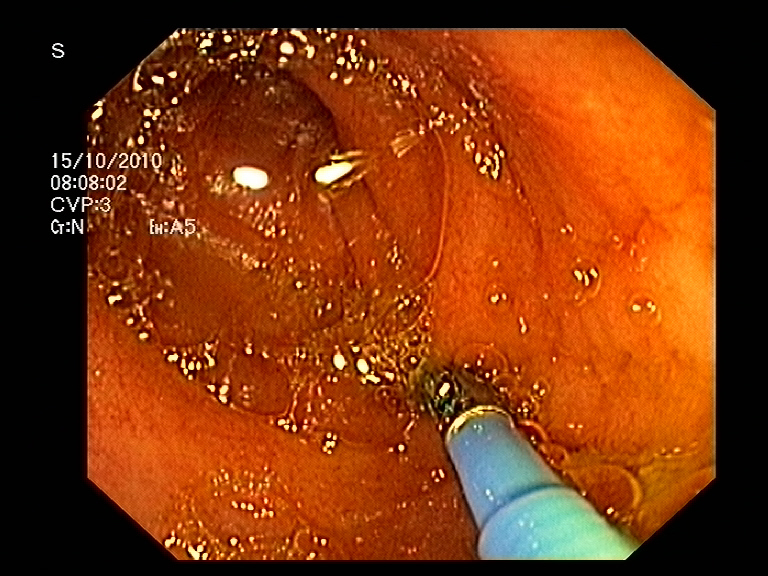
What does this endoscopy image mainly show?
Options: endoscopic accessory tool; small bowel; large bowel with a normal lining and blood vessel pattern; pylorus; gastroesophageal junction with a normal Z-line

endoscopic accessory tool